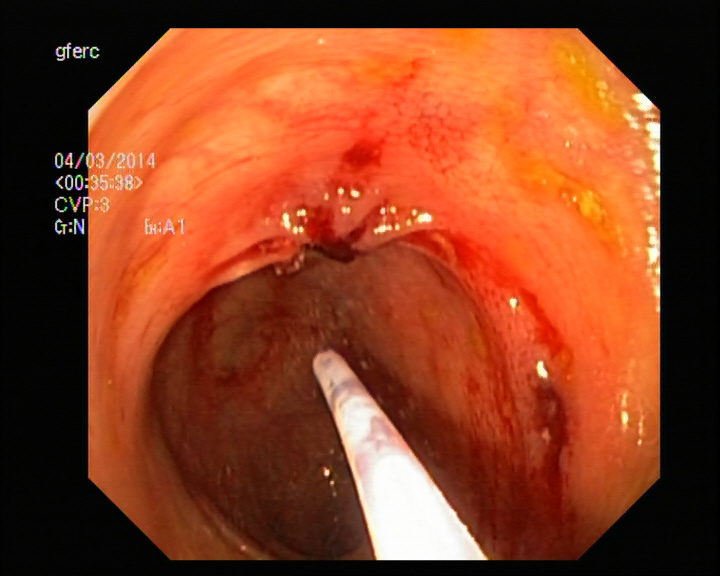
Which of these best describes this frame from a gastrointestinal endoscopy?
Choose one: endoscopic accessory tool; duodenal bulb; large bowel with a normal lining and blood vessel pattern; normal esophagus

endoscopic accessory tool